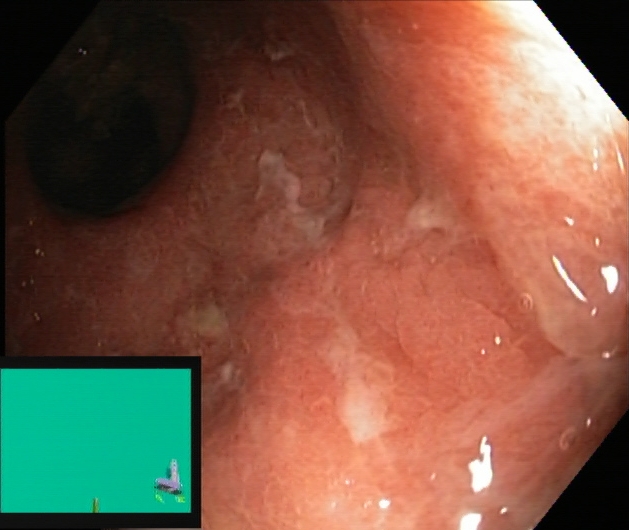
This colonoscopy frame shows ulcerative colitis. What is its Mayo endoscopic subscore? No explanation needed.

ulcerative colitis, Mayo endoscopic subscore 2